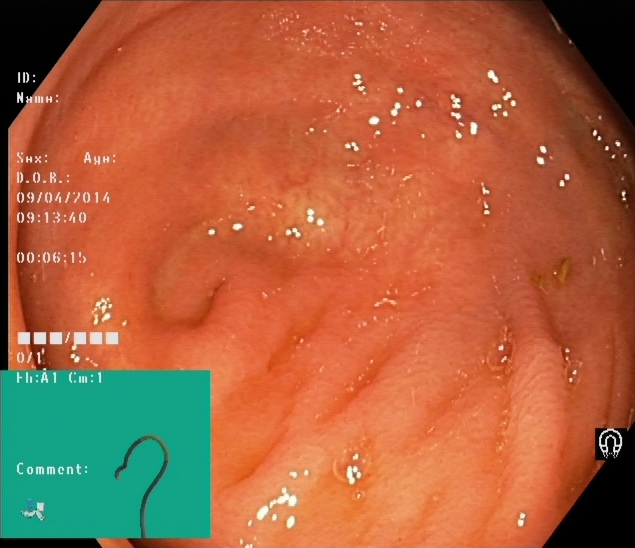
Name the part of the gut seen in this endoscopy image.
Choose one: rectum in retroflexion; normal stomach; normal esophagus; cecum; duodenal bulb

cecum